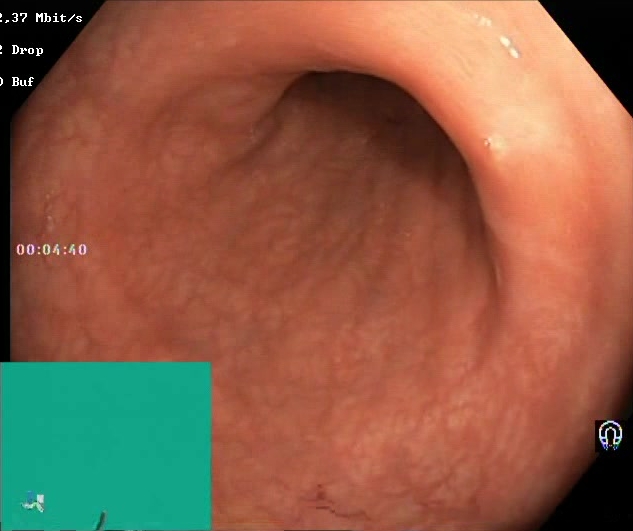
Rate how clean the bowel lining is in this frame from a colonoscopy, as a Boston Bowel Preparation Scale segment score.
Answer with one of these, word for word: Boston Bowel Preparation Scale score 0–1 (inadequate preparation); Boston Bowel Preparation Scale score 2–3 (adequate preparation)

Boston Bowel Preparation Scale score 2–3 (adequate preparation)